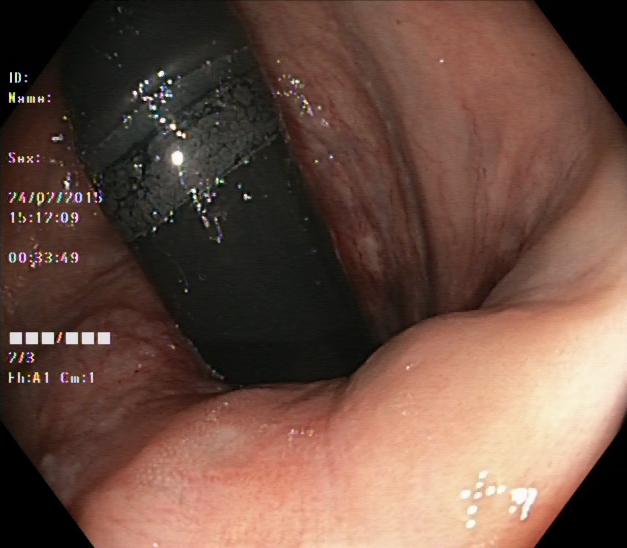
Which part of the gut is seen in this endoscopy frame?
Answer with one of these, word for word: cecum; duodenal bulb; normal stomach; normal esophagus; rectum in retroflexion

rectum in retroflexion